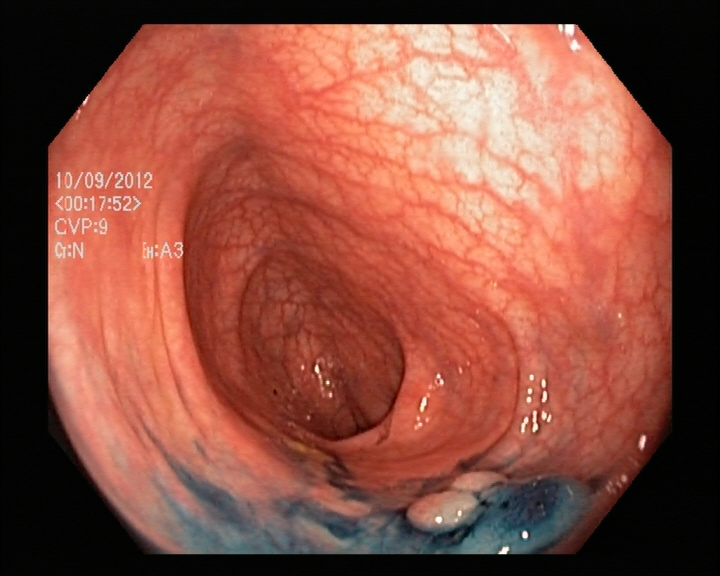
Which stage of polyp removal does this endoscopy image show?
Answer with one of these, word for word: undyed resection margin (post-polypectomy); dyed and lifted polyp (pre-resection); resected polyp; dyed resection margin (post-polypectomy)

dyed and lifted polyp (pre-resection)